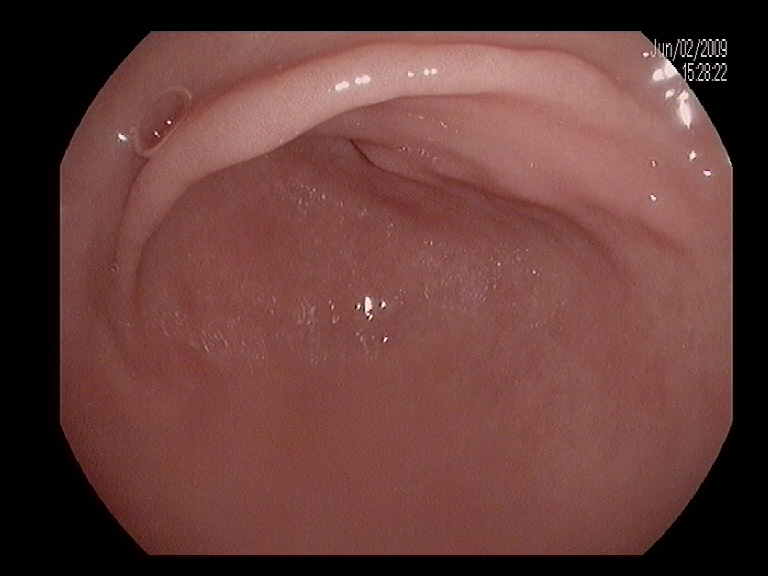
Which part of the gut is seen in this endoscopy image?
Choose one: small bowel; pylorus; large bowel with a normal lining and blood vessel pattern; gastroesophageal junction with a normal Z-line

pylorus